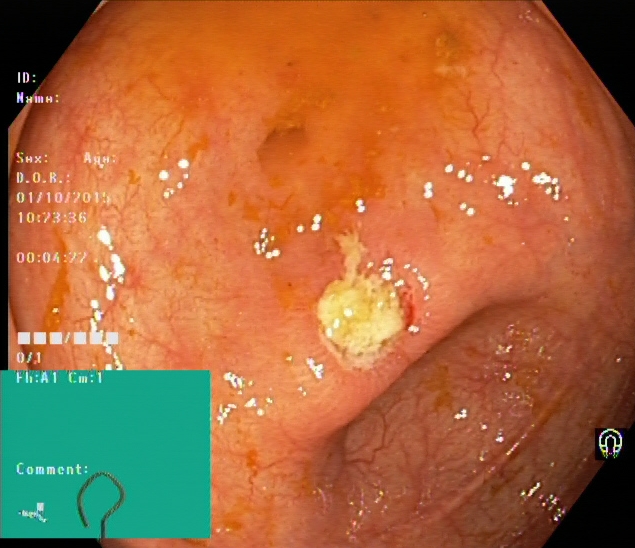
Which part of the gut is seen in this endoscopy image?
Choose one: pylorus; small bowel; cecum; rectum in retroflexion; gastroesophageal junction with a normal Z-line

cecum